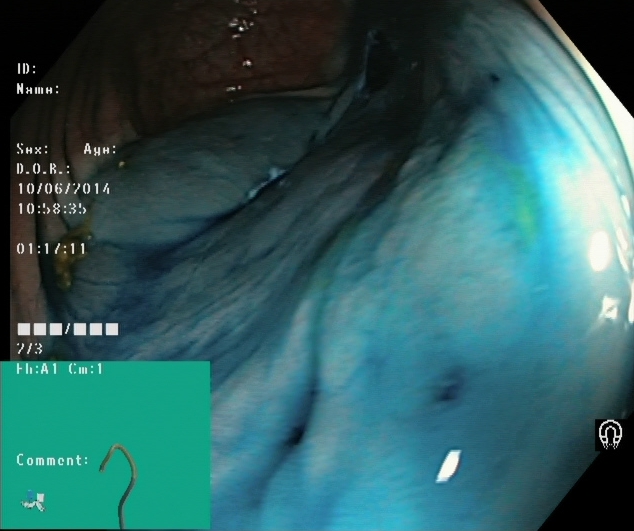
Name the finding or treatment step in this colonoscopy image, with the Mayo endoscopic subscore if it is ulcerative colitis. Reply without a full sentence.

dyed and lifted polyp (pre-resection)